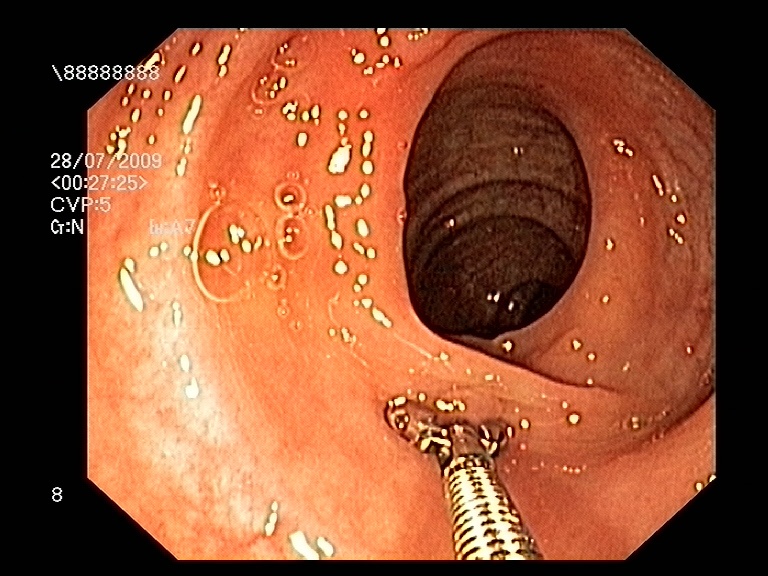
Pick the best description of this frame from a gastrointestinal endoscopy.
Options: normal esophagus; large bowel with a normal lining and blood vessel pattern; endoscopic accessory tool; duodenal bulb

endoscopic accessory tool